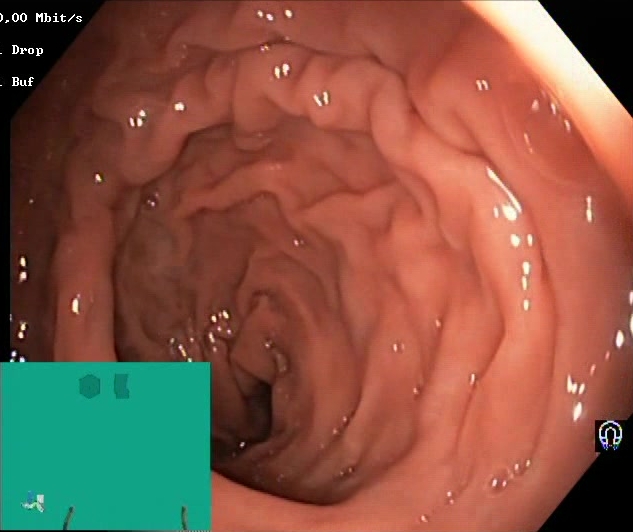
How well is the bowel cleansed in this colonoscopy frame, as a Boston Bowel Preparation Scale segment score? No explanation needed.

Boston Bowel Preparation Scale score 2–3 (adequate preparation)